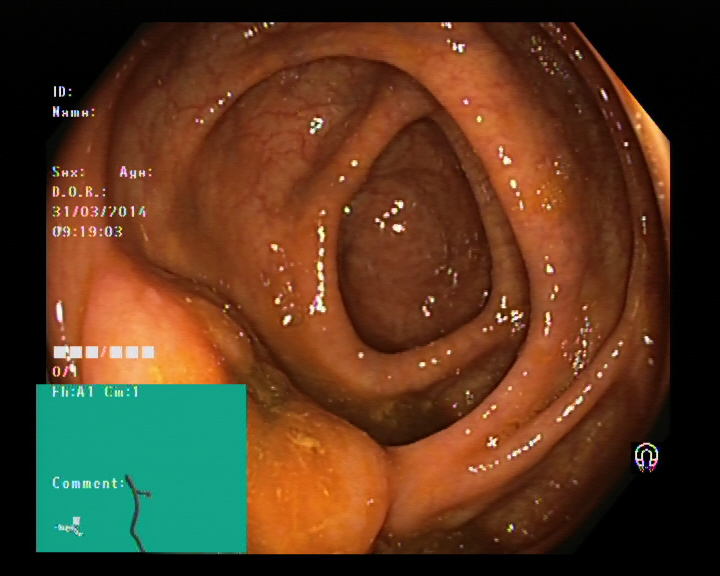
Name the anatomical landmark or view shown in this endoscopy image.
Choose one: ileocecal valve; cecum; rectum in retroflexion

ileocecal valve